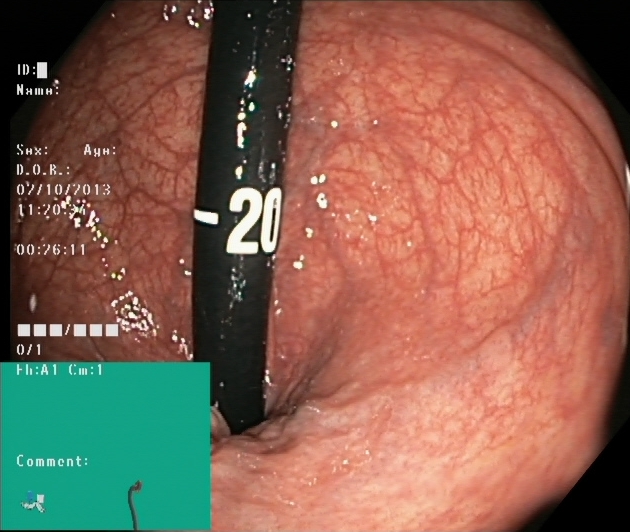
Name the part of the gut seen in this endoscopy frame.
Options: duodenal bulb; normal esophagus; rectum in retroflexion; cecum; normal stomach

rectum in retroflexion